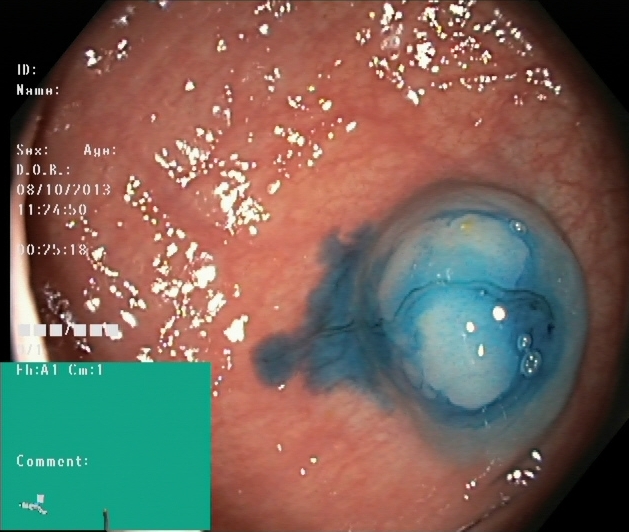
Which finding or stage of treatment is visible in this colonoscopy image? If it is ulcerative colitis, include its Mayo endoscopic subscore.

dyed and lifted polyp (pre-resection)